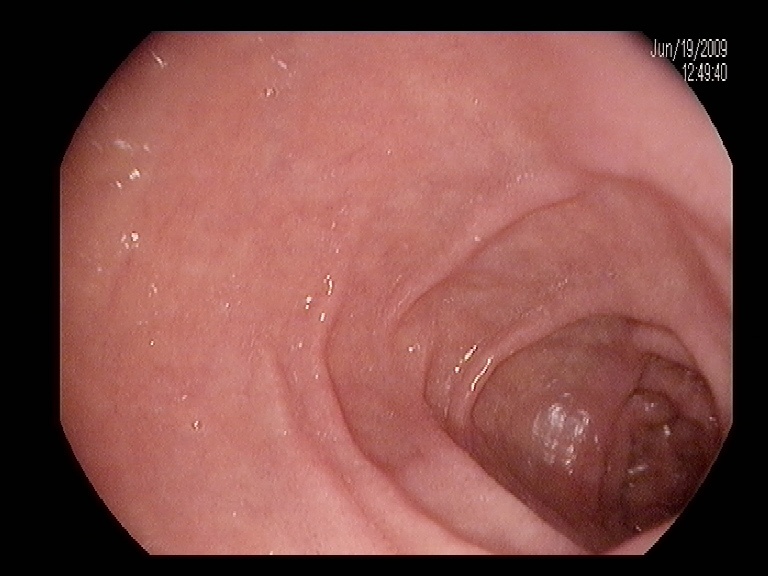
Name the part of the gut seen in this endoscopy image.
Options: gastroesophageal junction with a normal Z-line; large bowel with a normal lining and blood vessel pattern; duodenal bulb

duodenal bulb